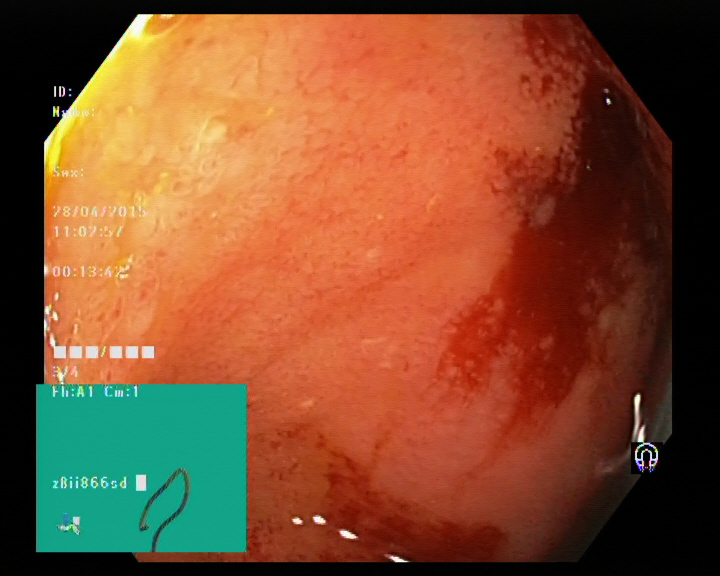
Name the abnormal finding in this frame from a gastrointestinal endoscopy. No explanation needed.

blood in the lumen